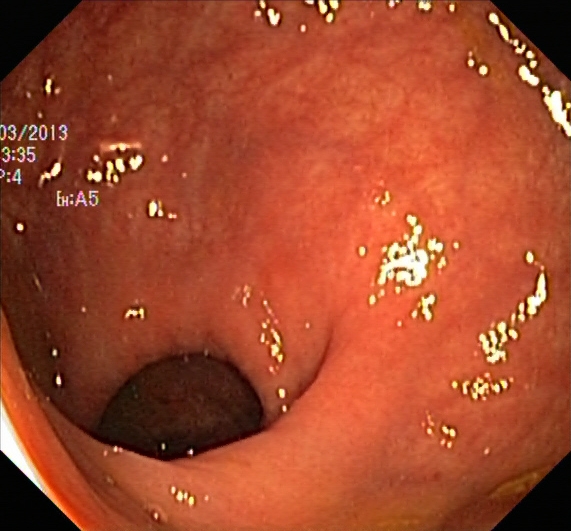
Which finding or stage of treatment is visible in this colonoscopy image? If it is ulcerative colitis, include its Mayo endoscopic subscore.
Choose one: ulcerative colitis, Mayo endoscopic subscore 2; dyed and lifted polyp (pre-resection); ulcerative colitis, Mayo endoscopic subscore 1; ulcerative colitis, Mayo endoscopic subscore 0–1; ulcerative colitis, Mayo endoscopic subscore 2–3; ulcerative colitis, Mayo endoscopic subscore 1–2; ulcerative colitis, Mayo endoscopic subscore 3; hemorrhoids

ulcerative colitis, Mayo endoscopic subscore 1